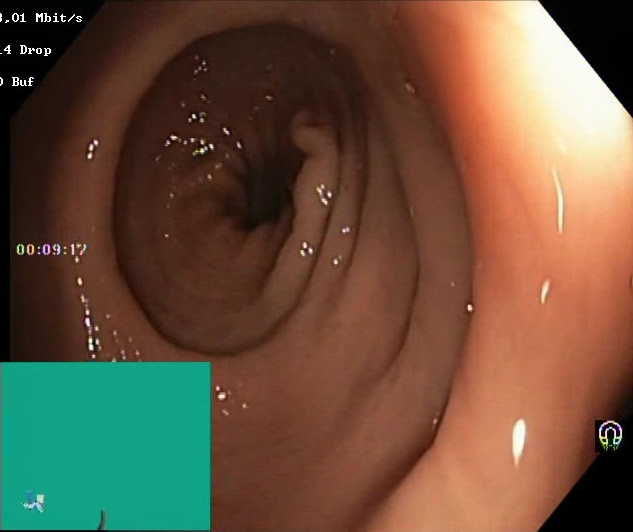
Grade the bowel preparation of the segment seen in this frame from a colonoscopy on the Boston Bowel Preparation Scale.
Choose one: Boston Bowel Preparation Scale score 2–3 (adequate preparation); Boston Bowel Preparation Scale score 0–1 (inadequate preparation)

Boston Bowel Preparation Scale score 2–3 (adequate preparation)